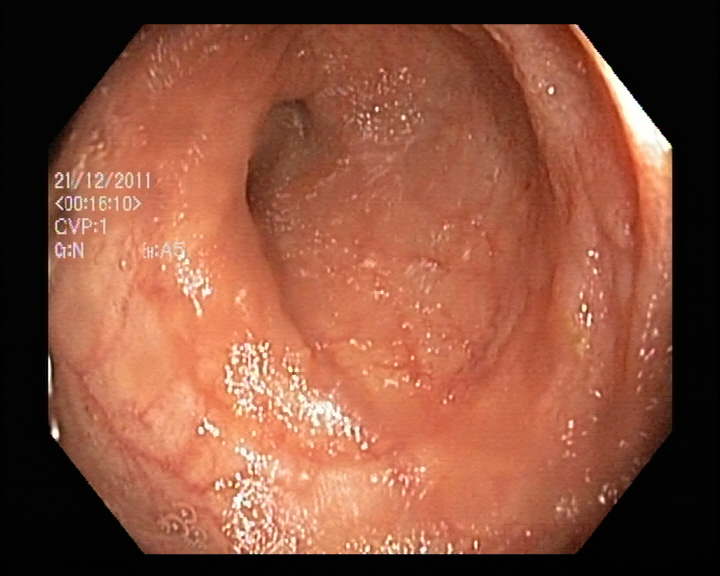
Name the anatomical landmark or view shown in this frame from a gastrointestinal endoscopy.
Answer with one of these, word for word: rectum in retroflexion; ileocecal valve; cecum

cecum